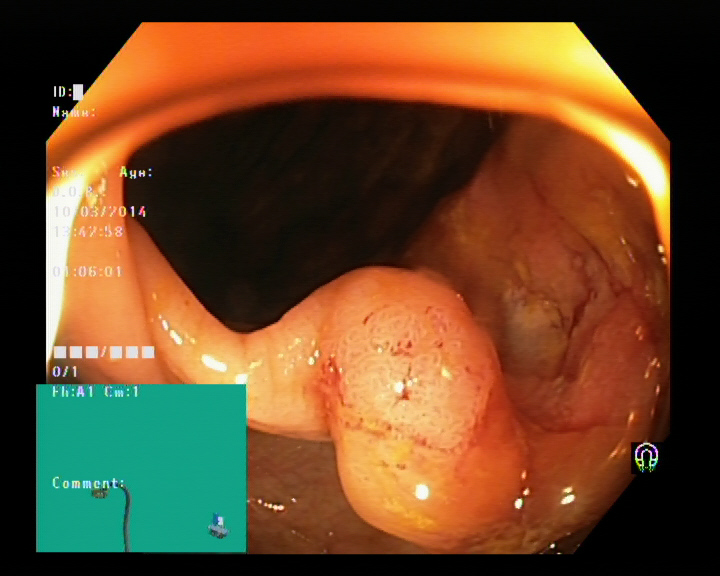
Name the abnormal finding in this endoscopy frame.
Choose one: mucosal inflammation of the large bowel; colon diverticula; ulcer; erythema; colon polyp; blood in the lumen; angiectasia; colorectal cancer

colon polyp